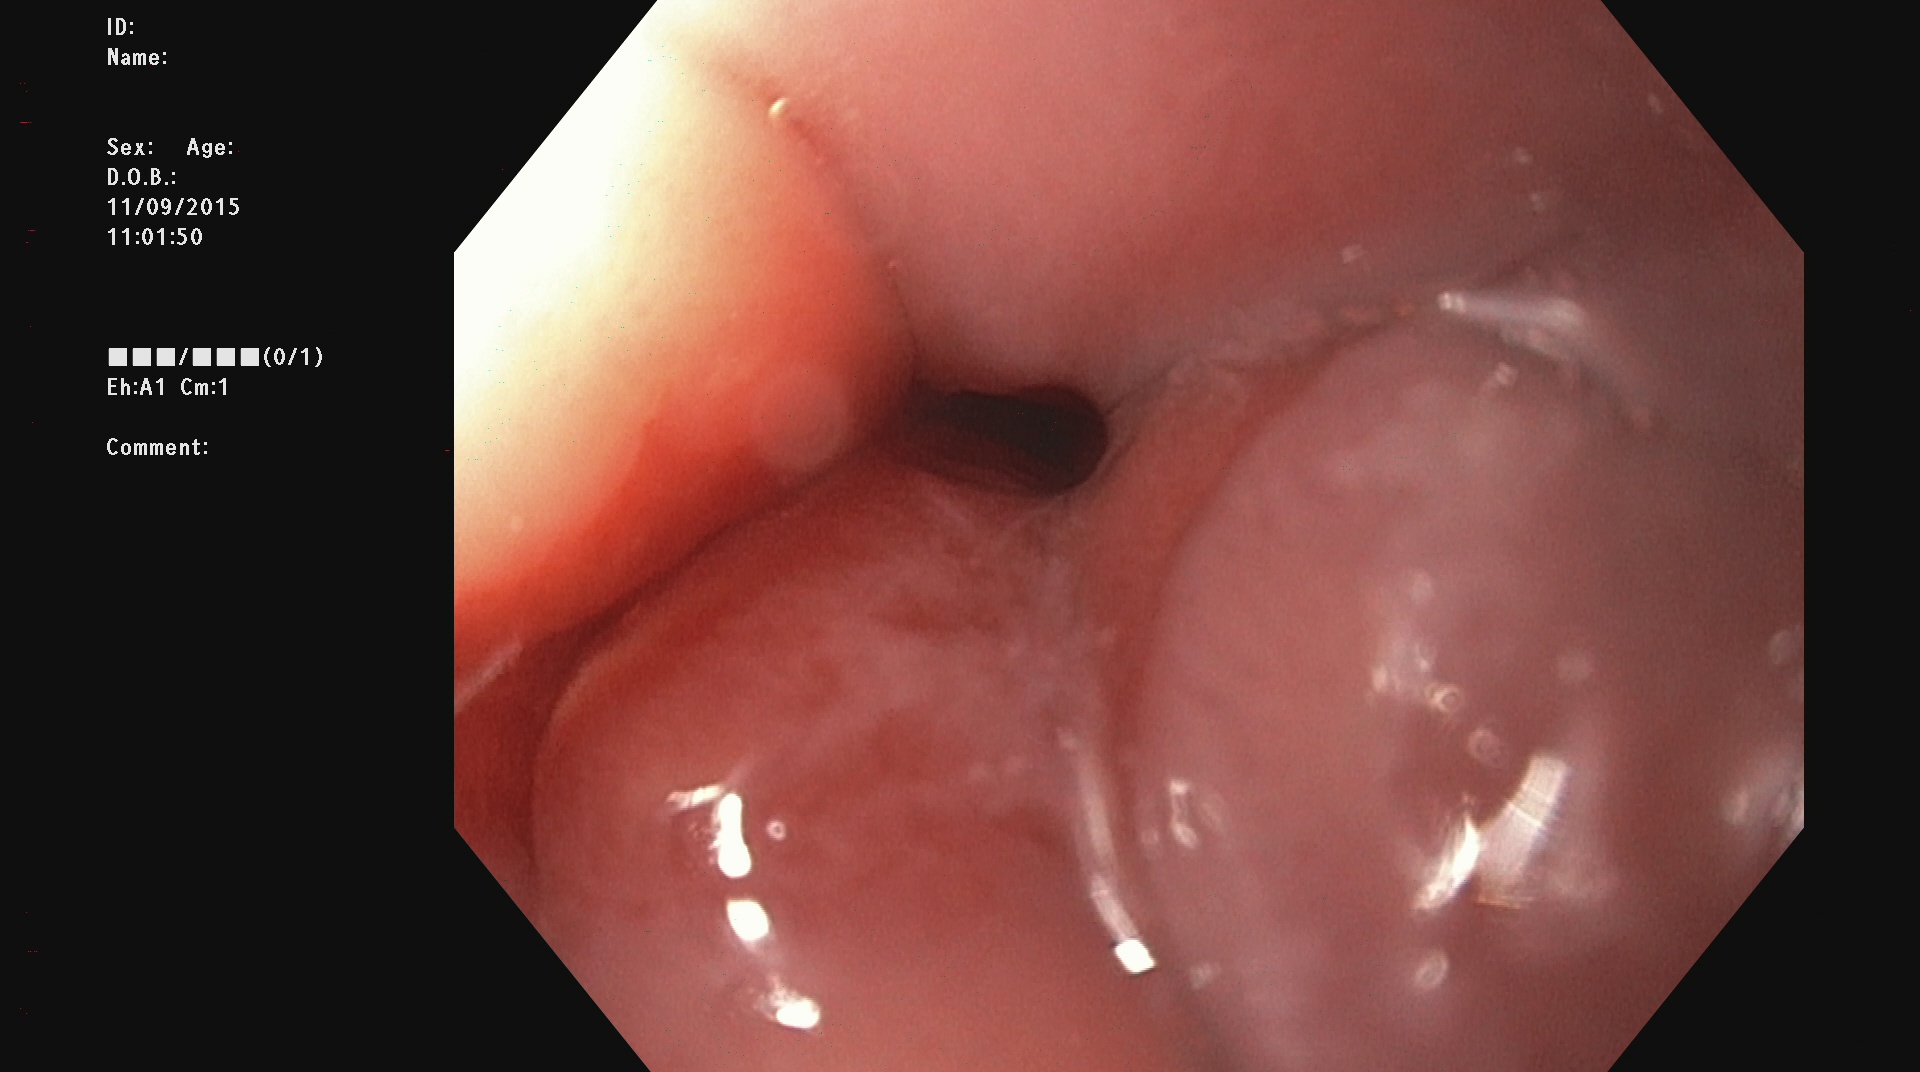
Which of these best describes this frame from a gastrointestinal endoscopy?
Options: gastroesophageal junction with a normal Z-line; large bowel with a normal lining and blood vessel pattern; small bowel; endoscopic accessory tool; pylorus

gastroesophageal junction with a normal Z-line